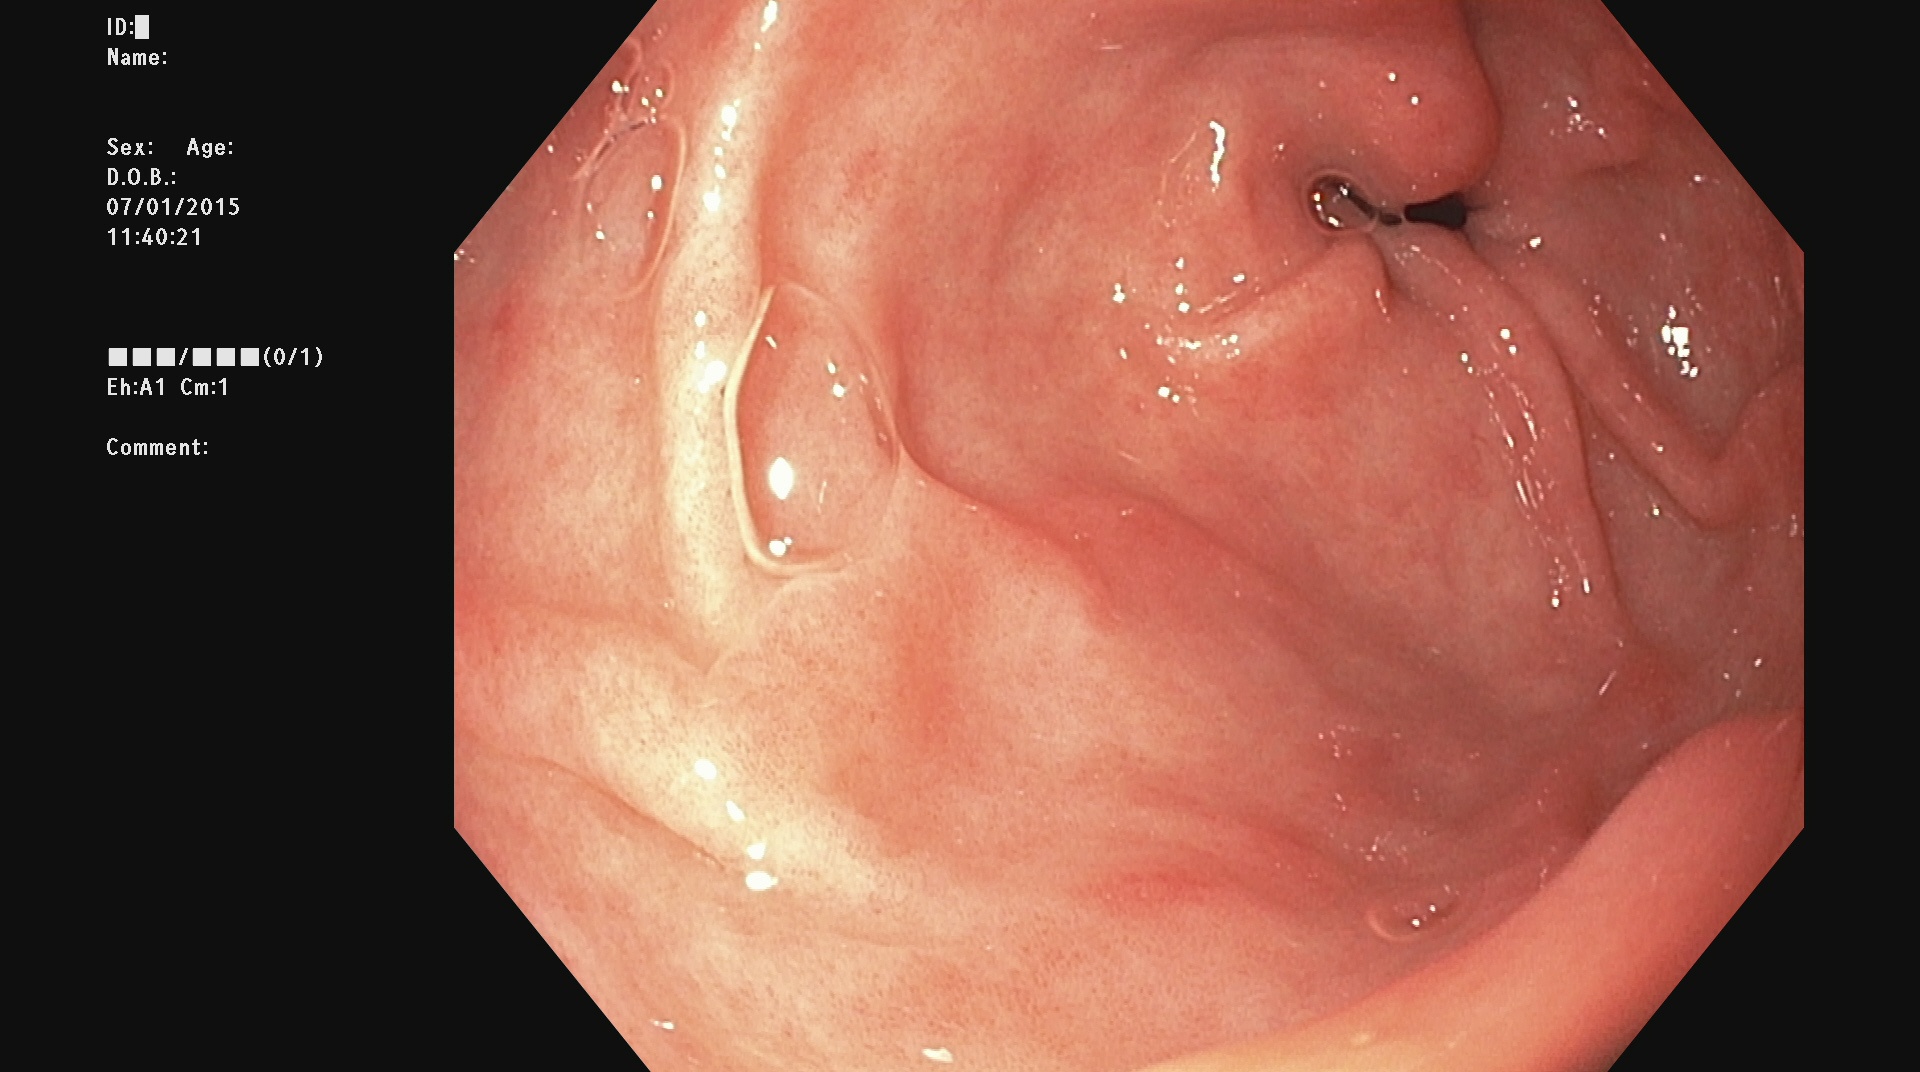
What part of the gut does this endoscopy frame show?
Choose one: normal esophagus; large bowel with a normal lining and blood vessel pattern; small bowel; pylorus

pylorus